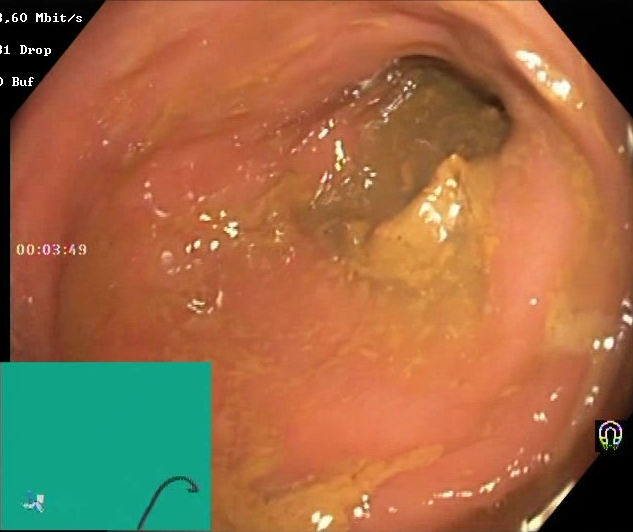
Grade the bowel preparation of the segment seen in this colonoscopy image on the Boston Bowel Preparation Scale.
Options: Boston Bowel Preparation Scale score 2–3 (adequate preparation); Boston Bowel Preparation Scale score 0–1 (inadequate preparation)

Boston Bowel Preparation Scale score 0–1 (inadequate preparation)